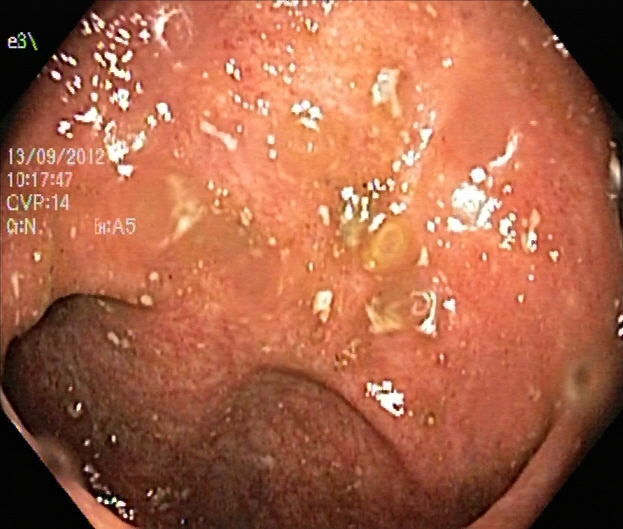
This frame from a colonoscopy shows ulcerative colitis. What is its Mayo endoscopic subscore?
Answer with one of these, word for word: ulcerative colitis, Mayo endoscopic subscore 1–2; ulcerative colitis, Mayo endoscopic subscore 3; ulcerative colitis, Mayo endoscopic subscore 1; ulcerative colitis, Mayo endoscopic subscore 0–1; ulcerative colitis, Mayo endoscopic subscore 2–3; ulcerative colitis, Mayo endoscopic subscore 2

ulcerative colitis, Mayo endoscopic subscore 1